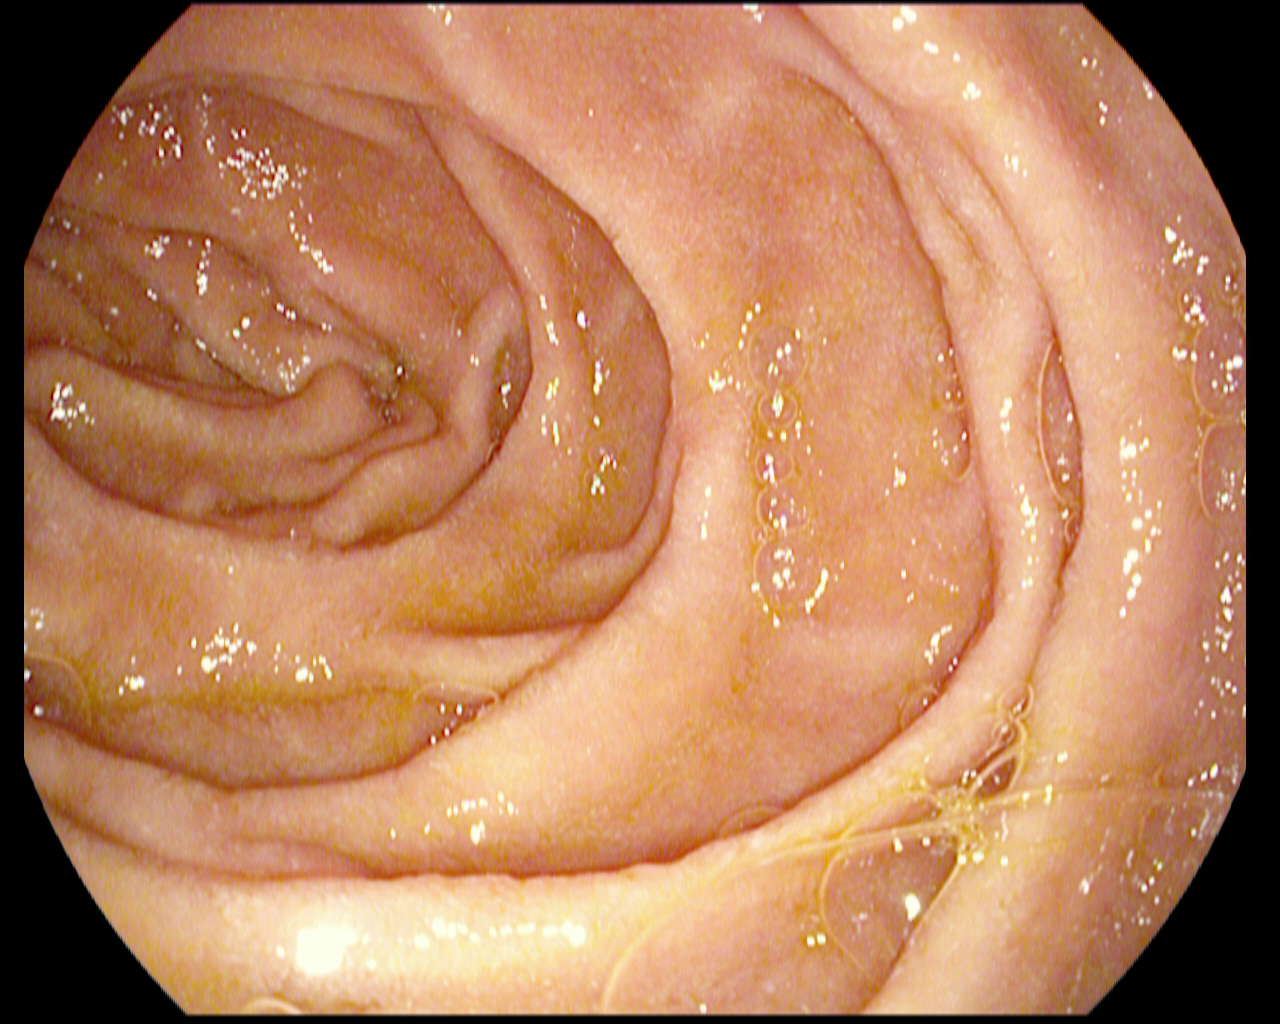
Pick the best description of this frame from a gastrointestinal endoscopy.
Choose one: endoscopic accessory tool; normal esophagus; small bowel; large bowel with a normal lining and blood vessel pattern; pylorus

small bowel